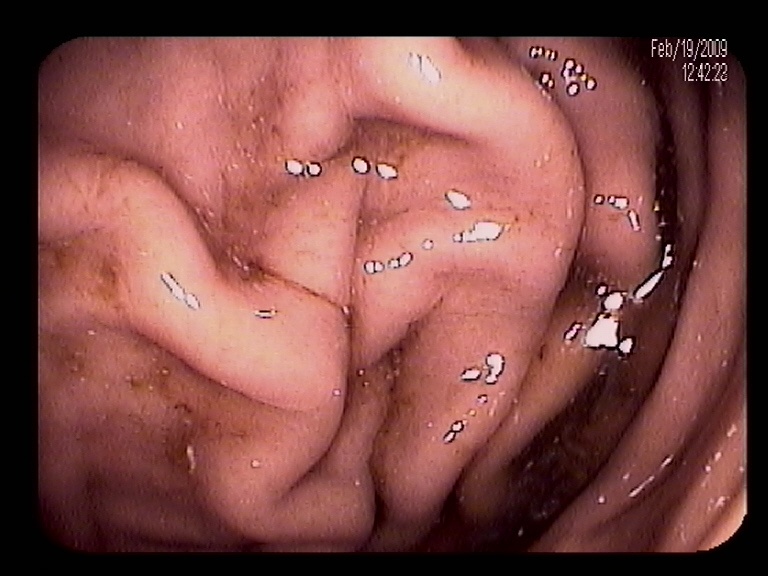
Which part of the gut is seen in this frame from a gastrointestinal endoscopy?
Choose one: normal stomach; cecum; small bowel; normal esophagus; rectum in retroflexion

normal stomach